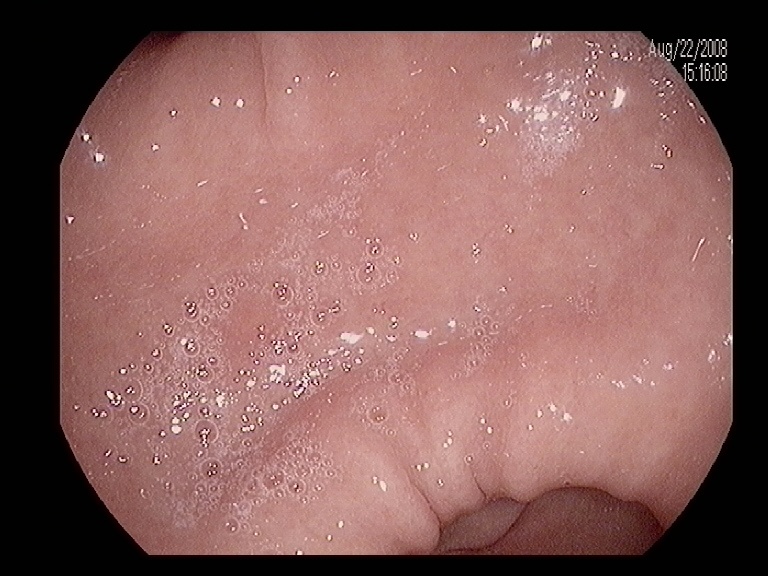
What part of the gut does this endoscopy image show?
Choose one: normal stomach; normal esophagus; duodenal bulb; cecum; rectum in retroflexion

normal stomach